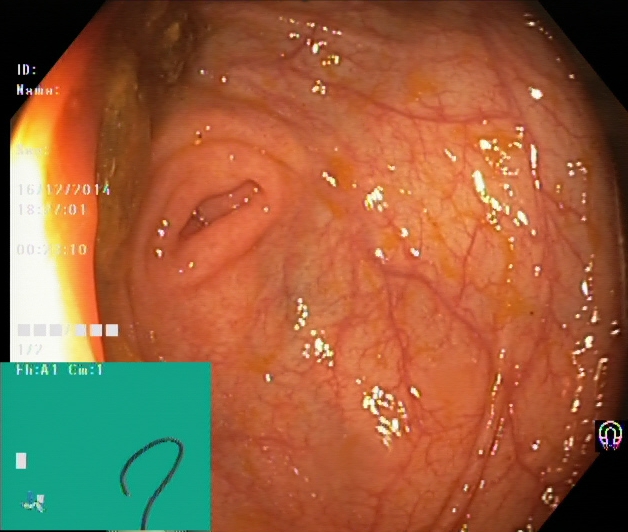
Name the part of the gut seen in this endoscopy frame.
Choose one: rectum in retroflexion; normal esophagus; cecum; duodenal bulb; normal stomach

cecum